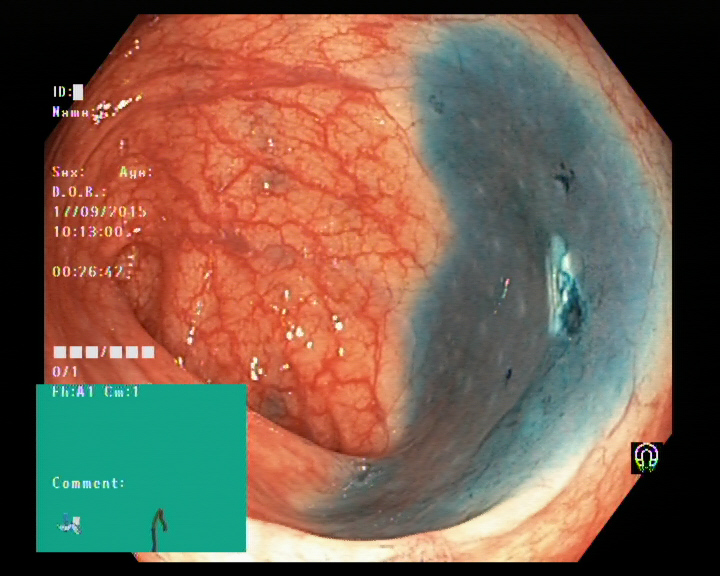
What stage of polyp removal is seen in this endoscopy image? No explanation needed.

dyed resection margin (post-polypectomy)